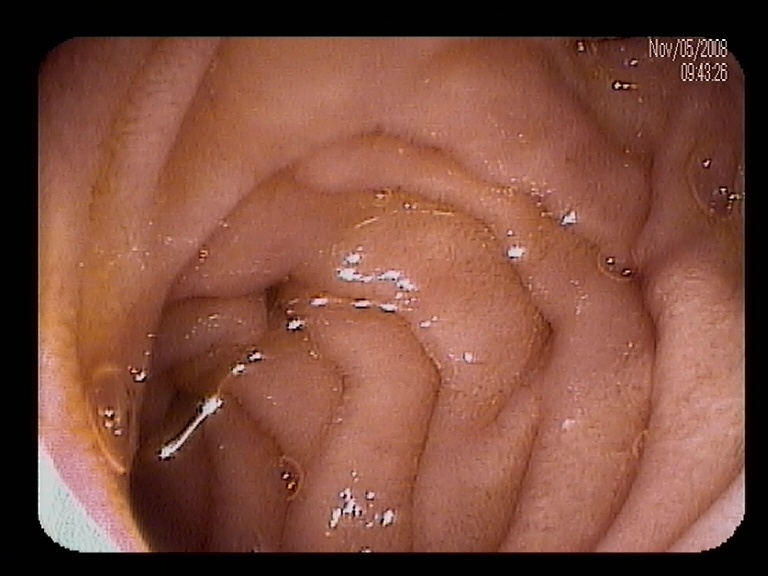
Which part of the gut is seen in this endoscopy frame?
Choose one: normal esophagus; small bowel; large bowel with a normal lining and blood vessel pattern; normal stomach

small bowel